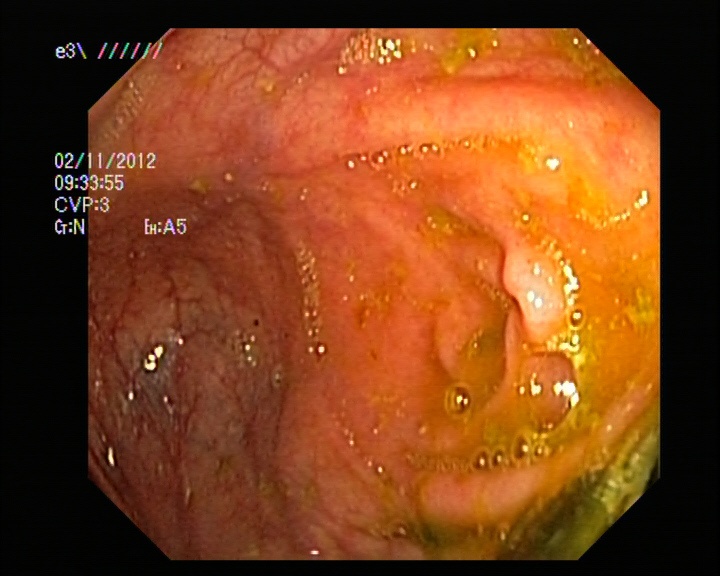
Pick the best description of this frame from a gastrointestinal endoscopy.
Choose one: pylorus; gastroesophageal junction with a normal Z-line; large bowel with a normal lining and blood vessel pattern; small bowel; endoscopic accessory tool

large bowel with a normal lining and blood vessel pattern